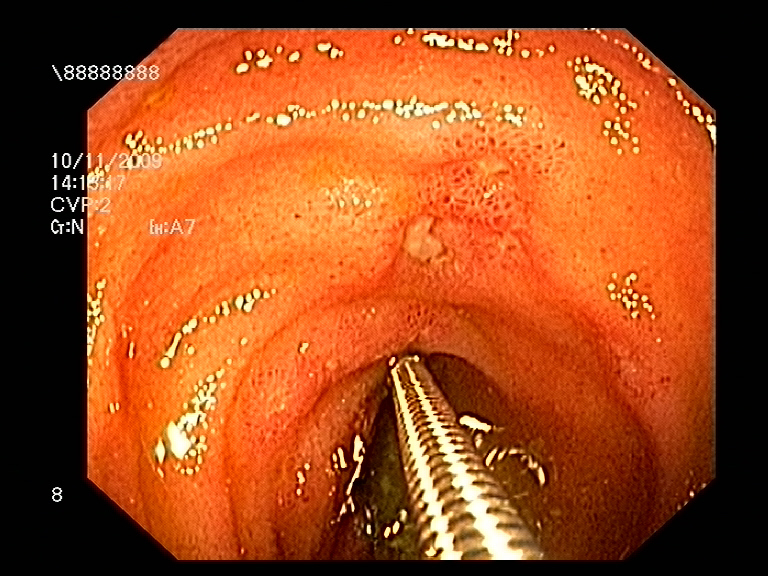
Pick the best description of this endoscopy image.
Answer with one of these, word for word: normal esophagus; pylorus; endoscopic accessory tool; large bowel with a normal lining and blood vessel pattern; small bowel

endoscopic accessory tool